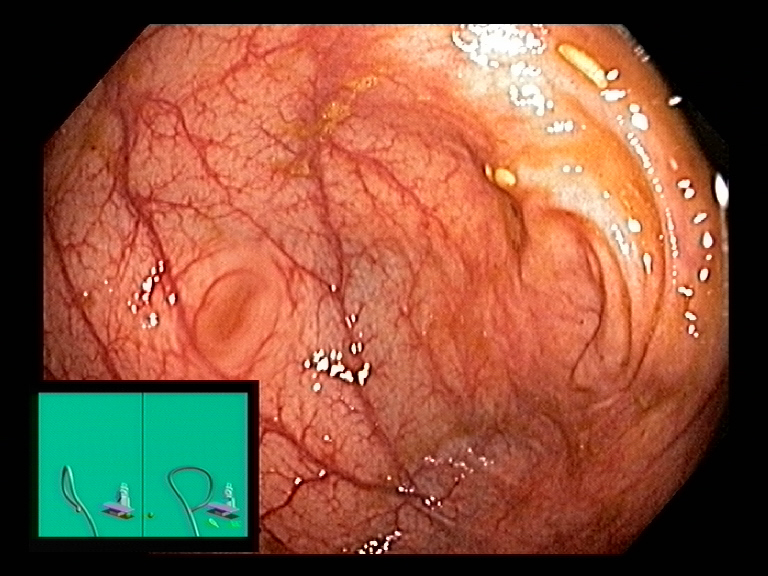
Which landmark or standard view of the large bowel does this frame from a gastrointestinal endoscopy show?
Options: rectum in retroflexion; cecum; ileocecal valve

cecum